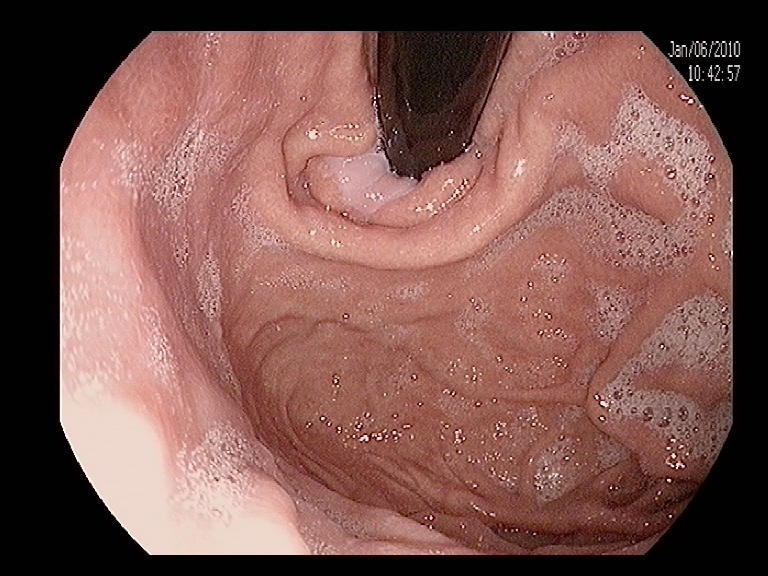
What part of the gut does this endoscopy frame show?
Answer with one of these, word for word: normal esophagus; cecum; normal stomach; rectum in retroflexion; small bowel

normal stomach